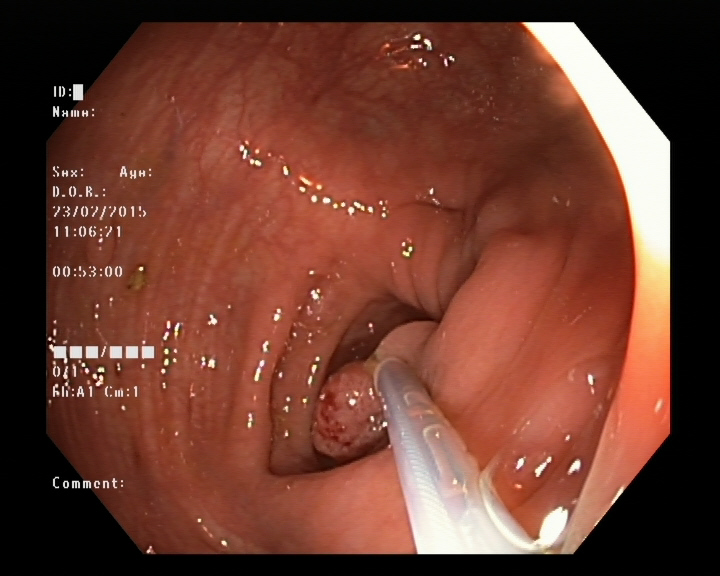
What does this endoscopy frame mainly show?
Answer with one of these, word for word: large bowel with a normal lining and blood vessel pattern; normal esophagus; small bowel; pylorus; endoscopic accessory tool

endoscopic accessory tool